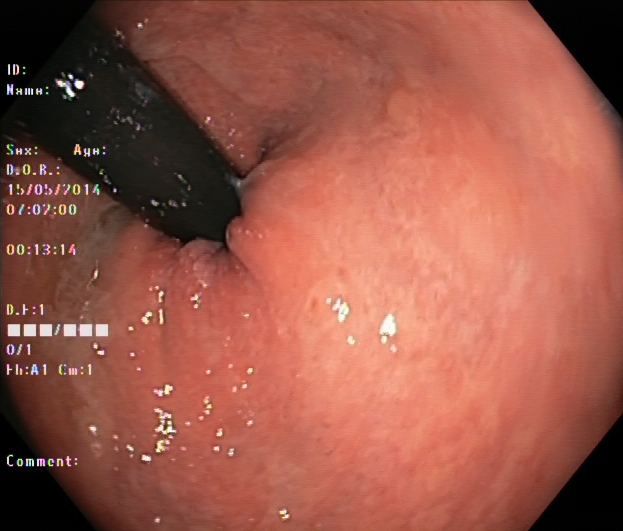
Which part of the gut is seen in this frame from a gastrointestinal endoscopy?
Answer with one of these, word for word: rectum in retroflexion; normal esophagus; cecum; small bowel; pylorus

rectum in retroflexion